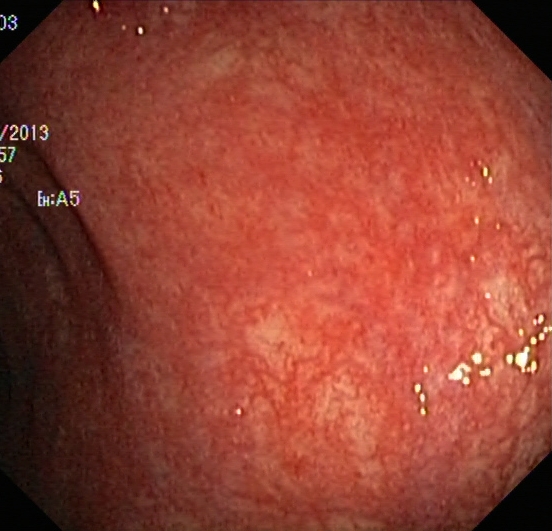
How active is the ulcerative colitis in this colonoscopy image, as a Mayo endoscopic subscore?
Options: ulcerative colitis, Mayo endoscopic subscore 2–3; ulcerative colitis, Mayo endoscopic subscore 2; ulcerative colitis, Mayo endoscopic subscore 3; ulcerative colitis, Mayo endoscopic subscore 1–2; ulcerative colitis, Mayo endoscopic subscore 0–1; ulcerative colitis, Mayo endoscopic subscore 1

ulcerative colitis, Mayo endoscopic subscore 1